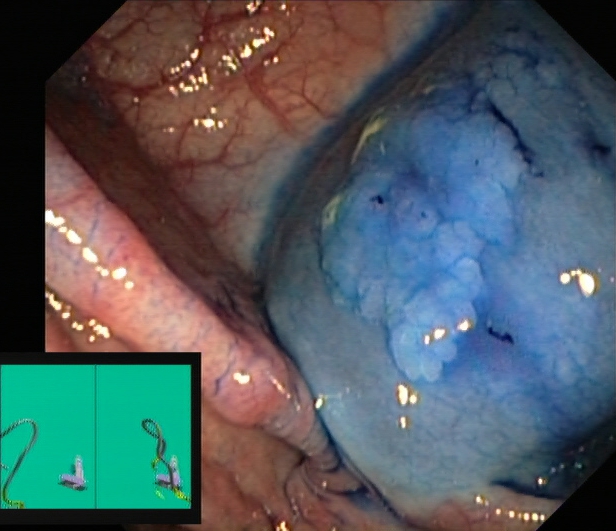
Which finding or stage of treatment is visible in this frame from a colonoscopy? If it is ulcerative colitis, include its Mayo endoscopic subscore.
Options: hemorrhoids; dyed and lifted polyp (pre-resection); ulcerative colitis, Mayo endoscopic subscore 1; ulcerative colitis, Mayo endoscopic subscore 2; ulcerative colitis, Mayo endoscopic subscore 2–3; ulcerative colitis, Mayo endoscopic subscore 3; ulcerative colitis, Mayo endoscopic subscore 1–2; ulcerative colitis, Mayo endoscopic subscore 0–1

dyed and lifted polyp (pre-resection)